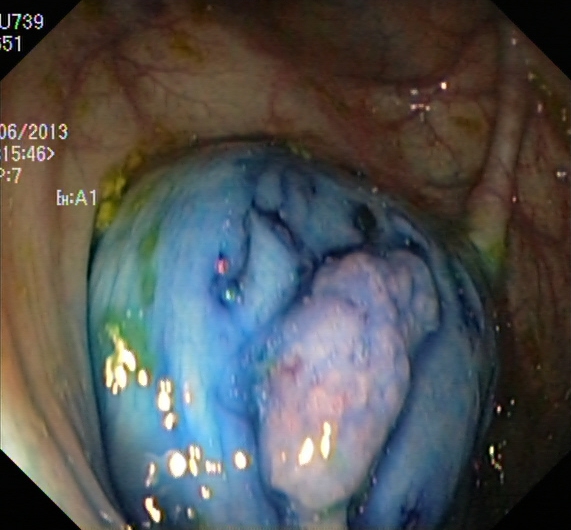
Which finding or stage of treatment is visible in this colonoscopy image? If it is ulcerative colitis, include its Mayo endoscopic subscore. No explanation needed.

dyed and lifted polyp (pre-resection)